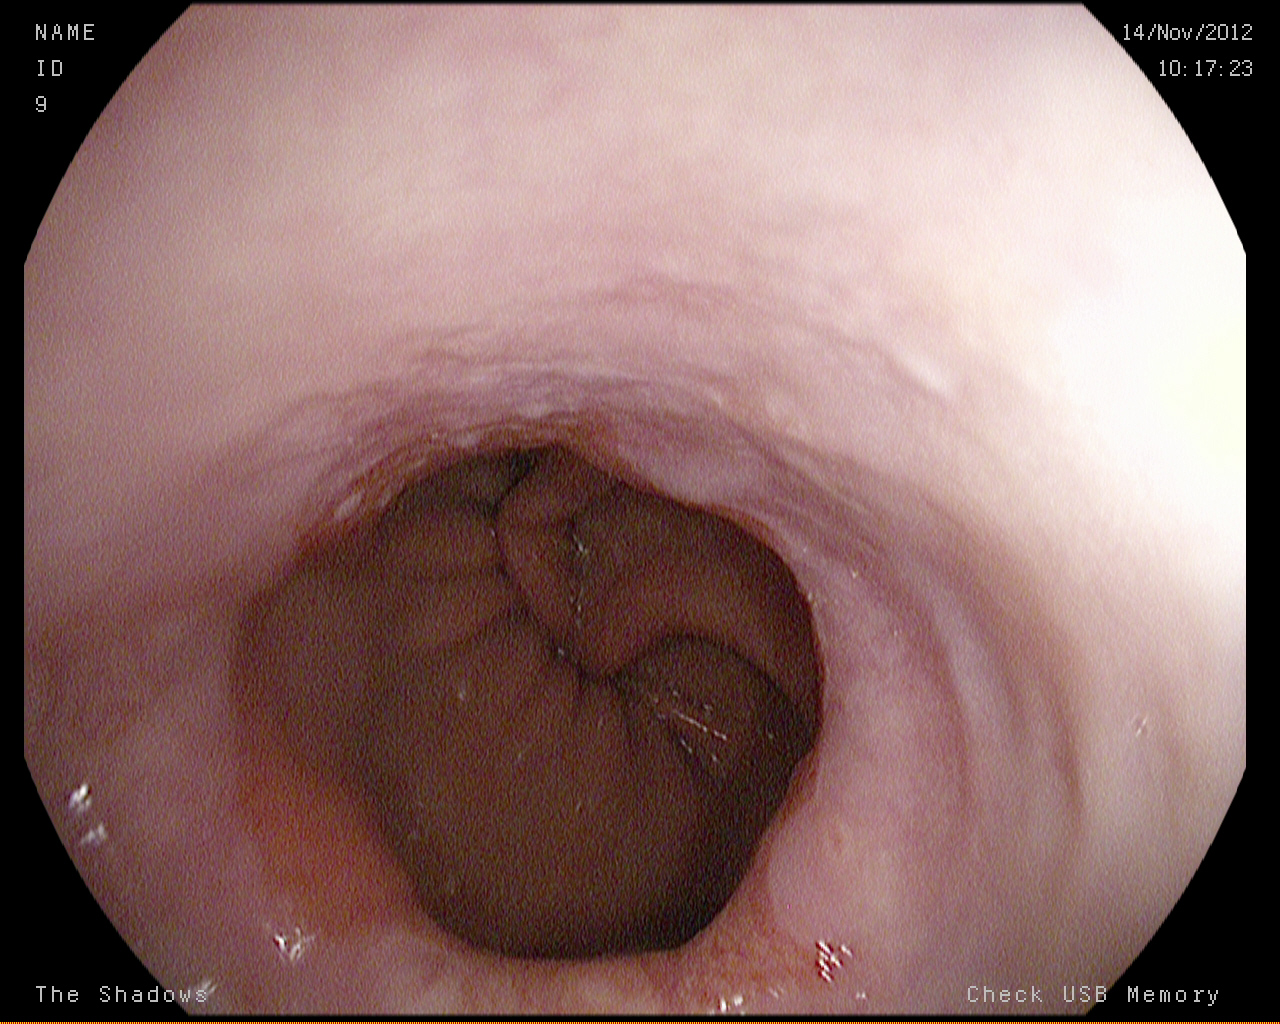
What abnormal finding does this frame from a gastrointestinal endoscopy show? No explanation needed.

Barrett's esophagus